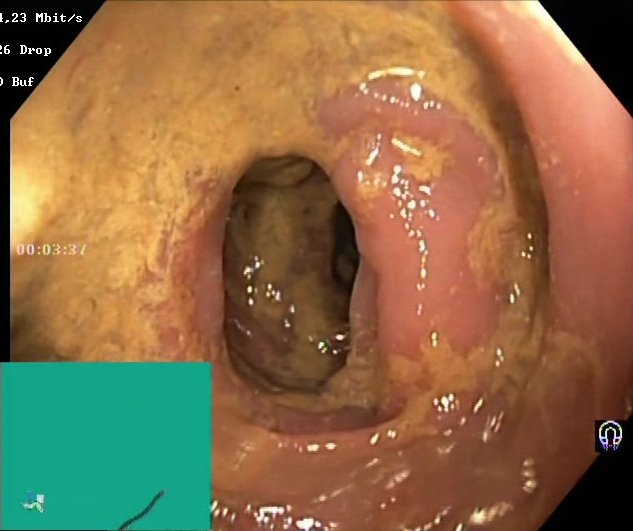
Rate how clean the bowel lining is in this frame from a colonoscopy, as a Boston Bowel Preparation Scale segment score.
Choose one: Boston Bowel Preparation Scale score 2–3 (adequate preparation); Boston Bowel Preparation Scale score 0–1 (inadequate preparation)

Boston Bowel Preparation Scale score 0–1 (inadequate preparation)